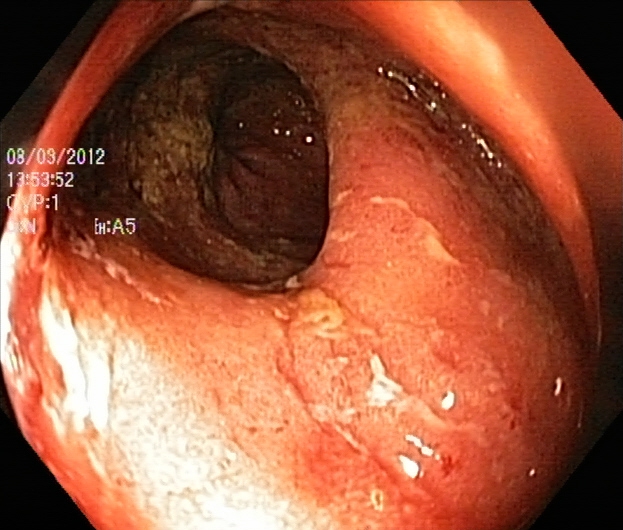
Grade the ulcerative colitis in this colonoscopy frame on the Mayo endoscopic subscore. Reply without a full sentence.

ulcerative colitis, Mayo endoscopic subscore 2